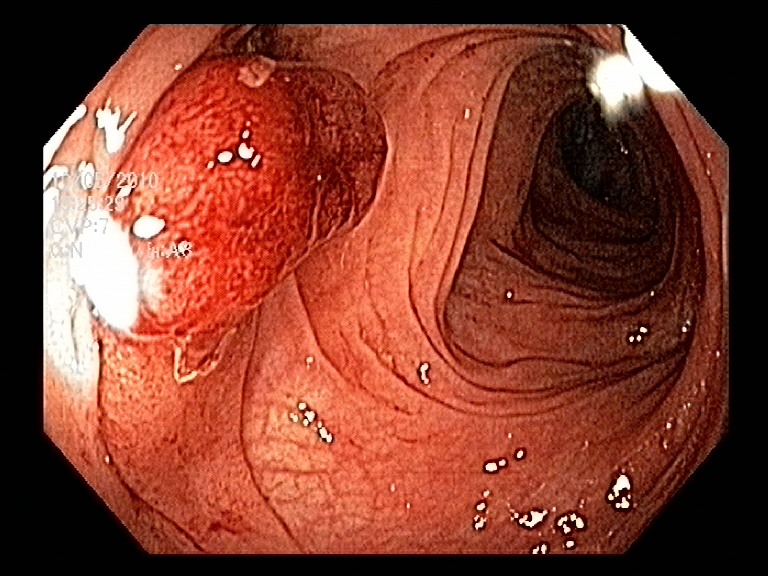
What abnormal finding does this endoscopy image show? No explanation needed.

colon polyp